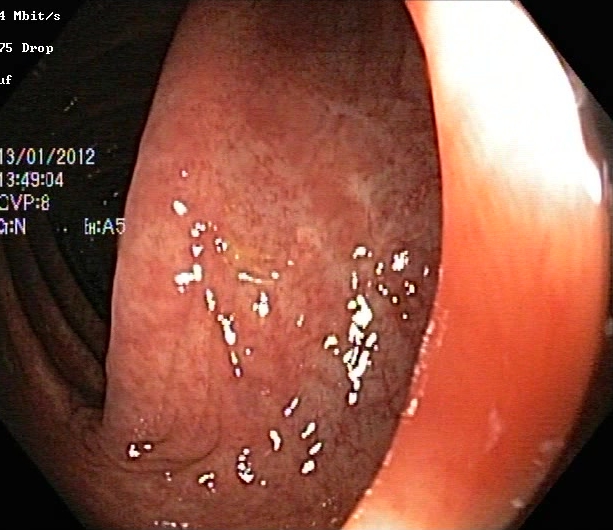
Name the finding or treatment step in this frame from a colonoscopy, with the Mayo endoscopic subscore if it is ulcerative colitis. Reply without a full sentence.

ulcerative colitis, Mayo endoscopic subscore 2